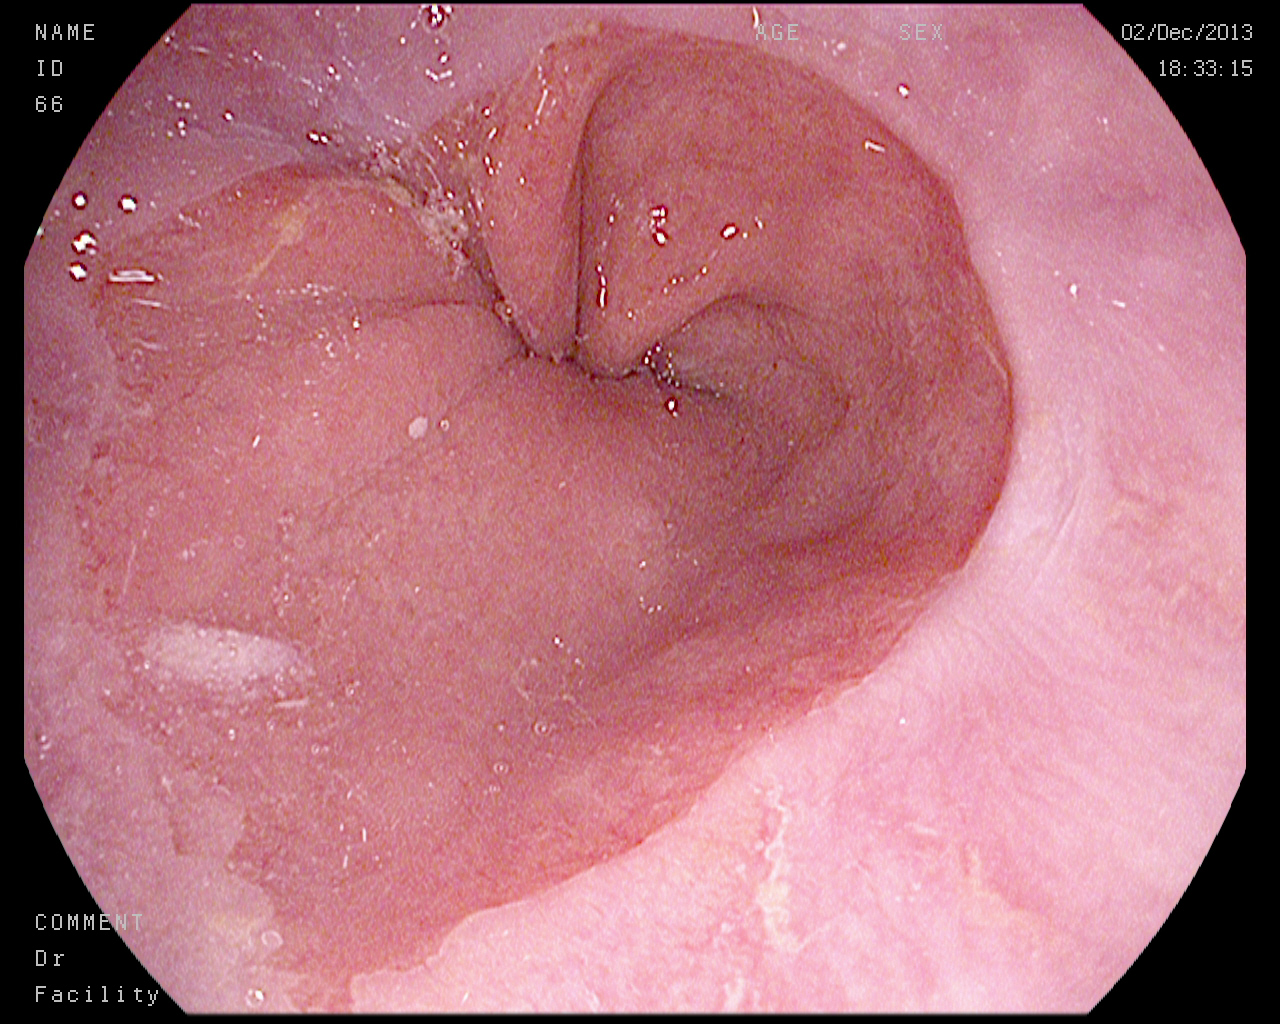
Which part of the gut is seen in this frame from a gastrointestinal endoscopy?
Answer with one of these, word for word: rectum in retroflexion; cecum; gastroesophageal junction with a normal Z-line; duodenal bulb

gastroesophageal junction with a normal Z-line